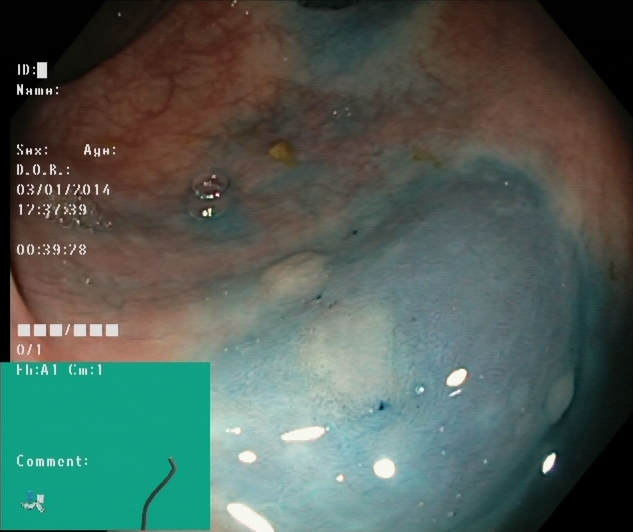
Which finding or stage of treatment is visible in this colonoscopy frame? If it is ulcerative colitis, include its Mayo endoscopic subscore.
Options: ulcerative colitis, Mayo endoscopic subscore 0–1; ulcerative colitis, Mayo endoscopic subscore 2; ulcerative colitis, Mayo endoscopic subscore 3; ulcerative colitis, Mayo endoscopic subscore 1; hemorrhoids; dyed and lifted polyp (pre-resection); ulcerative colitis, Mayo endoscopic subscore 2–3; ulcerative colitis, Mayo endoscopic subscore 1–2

dyed and lifted polyp (pre-resection)